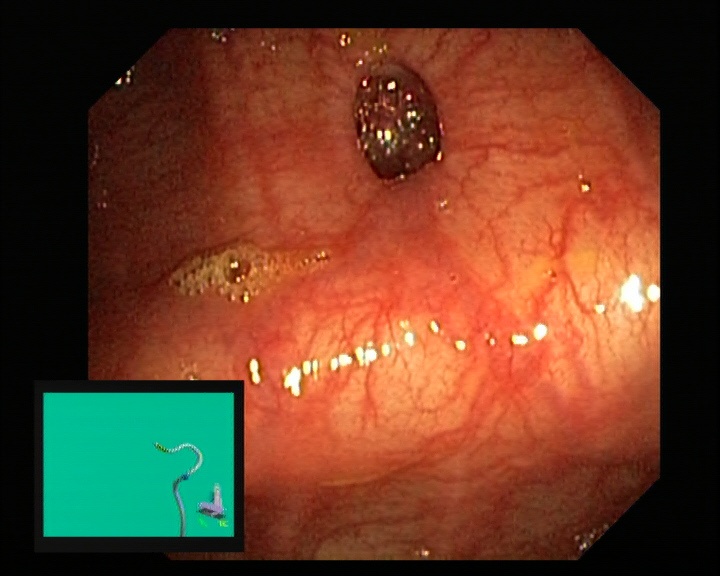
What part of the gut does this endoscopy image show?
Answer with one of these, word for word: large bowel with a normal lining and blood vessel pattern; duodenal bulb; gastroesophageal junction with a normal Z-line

large bowel with a normal lining and blood vessel pattern